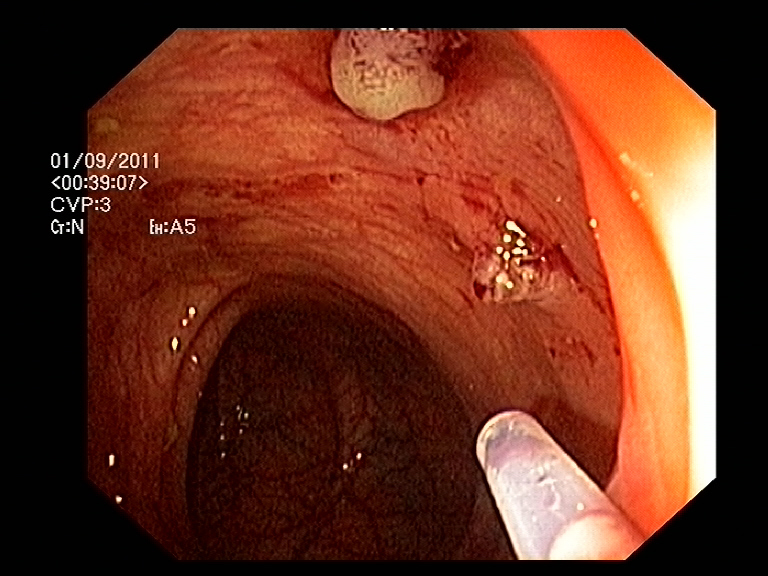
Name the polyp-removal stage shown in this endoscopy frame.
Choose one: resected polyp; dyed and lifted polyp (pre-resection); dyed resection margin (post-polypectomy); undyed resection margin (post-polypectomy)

resected polyp